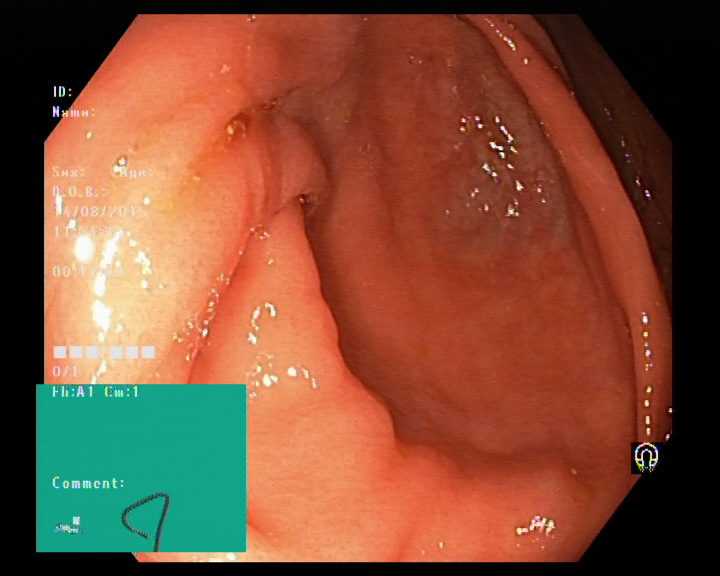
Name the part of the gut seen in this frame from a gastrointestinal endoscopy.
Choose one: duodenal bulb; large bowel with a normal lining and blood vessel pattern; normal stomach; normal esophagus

large bowel with a normal lining and blood vessel pattern